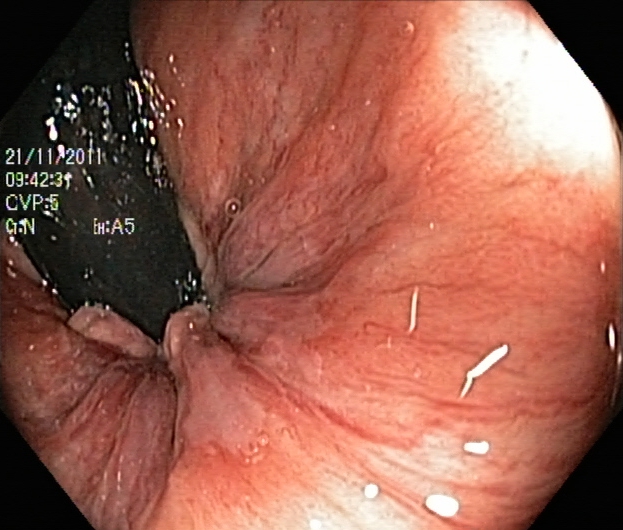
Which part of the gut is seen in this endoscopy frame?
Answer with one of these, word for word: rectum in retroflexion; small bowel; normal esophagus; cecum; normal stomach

rectum in retroflexion